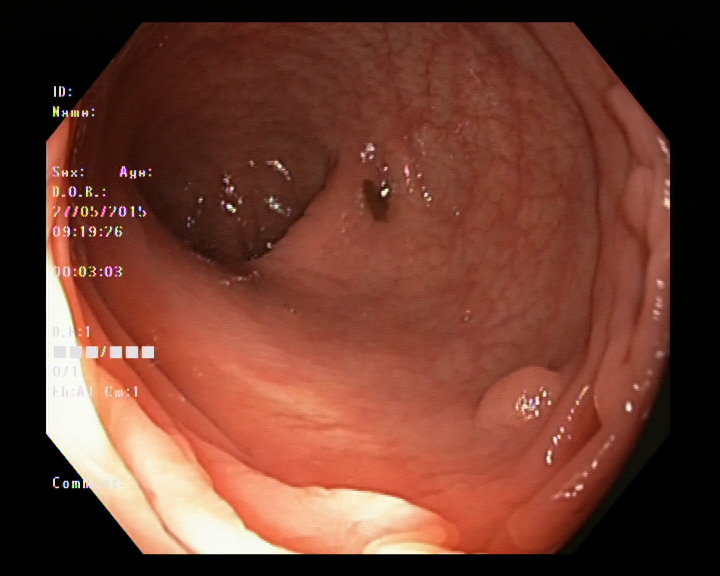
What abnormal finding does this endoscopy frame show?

colon polyp